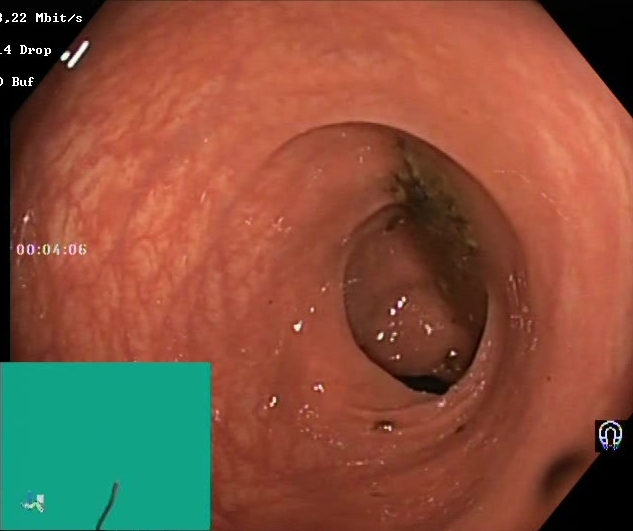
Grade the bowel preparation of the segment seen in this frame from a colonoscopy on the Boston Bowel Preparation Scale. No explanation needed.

Boston Bowel Preparation Scale score 0–1 (inadequate preparation)